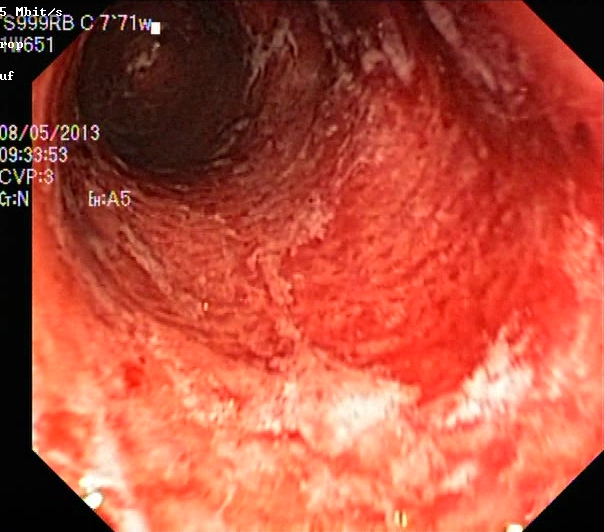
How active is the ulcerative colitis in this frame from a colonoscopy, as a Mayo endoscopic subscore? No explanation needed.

ulcerative colitis, Mayo endoscopic subscore 3